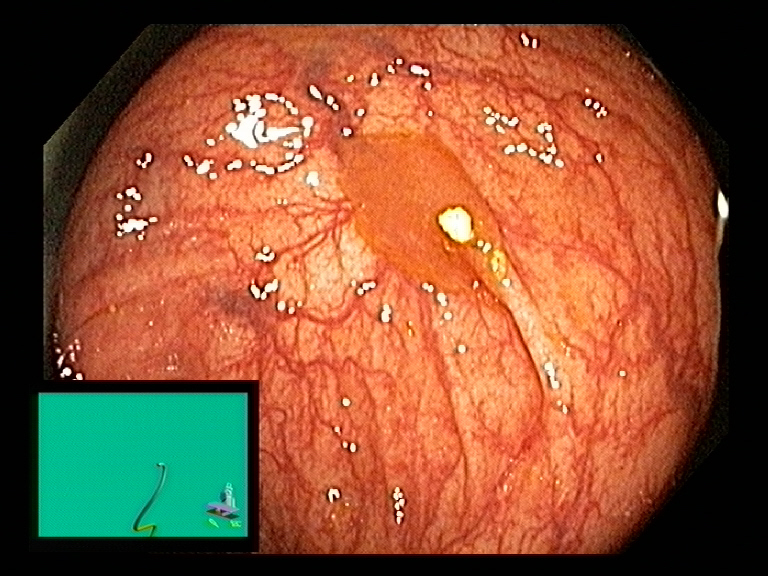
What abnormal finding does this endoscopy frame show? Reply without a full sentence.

colon polyp